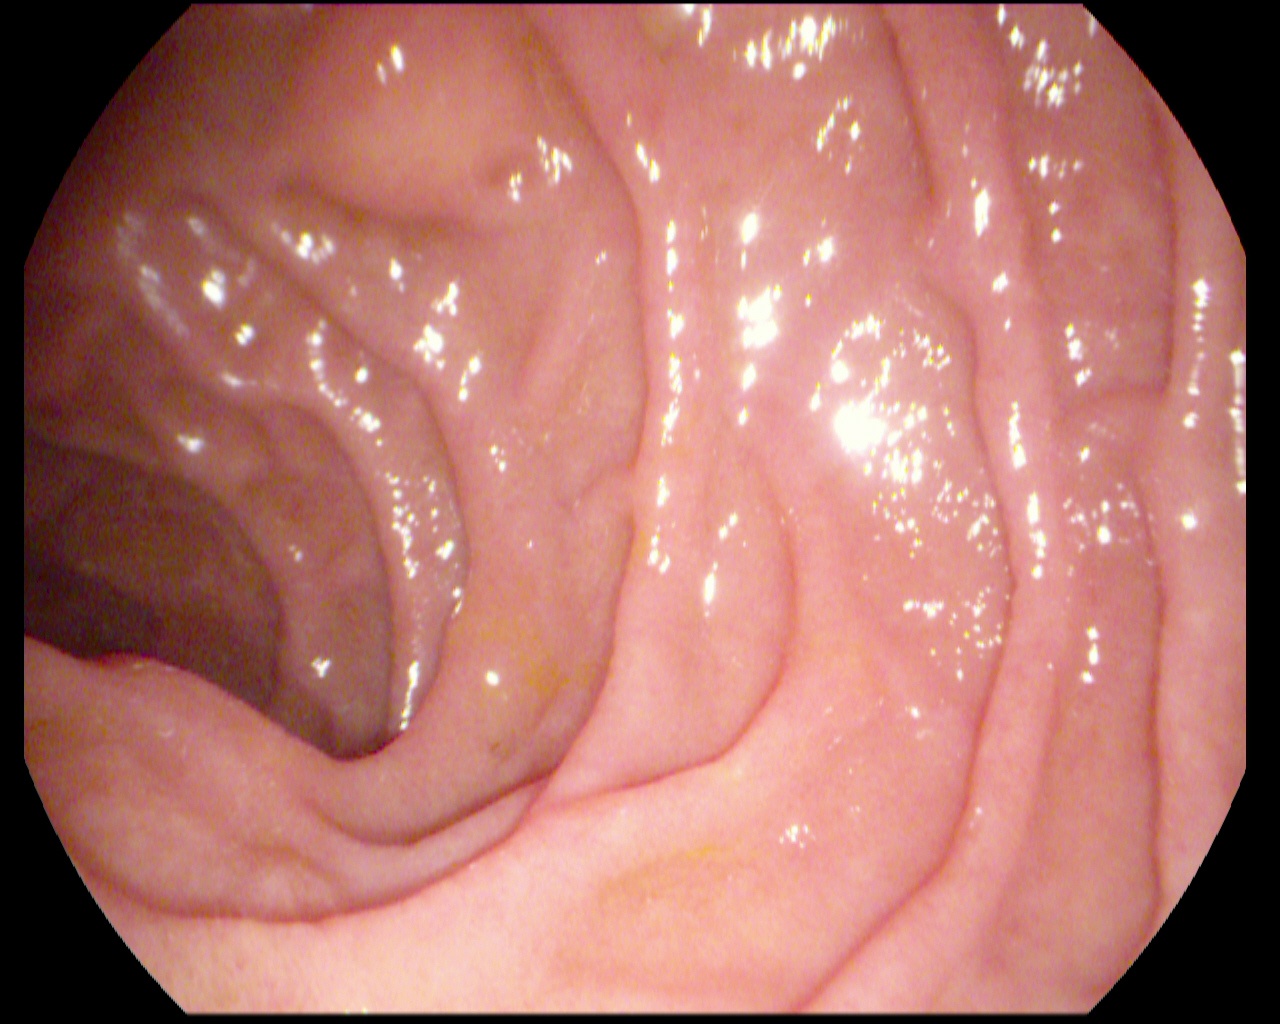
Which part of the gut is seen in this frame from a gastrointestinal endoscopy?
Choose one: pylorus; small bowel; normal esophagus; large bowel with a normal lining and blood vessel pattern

small bowel